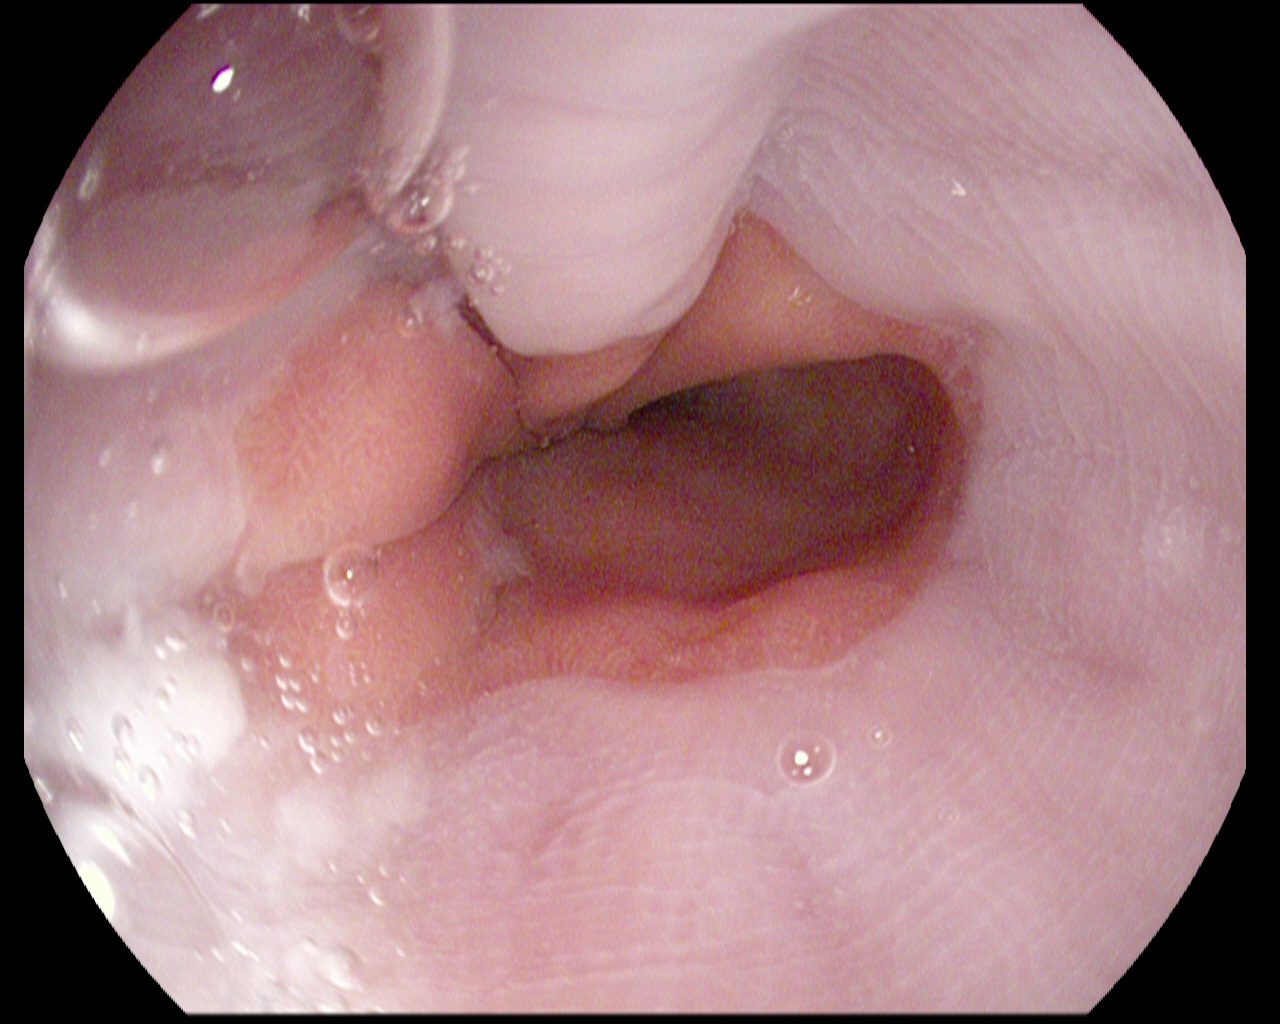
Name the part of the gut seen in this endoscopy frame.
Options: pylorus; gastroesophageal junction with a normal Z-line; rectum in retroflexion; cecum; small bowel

gastroesophageal junction with a normal Z-line